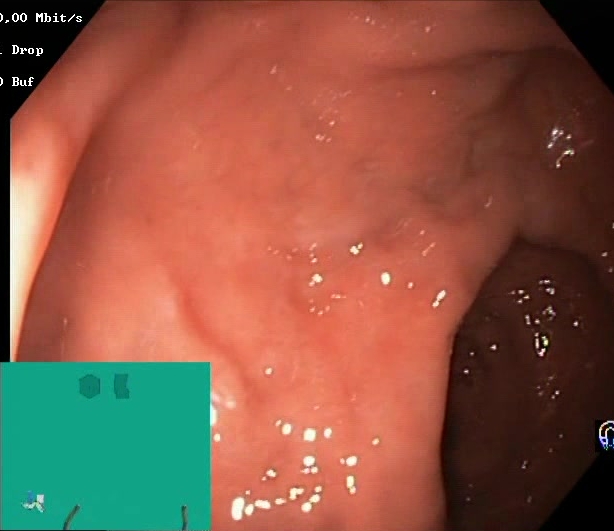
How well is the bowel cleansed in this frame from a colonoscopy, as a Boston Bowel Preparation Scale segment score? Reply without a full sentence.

Boston Bowel Preparation Scale score 2–3 (adequate preparation)